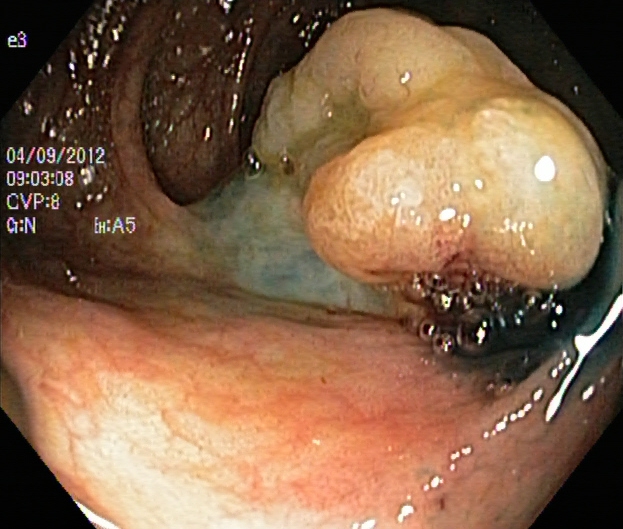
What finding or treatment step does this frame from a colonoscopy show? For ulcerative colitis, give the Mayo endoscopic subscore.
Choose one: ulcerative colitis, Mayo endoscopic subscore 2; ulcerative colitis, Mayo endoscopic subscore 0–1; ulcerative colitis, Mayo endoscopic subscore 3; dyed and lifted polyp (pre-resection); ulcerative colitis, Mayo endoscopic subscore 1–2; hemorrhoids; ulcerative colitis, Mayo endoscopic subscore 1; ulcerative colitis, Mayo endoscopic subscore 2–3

dyed and lifted polyp (pre-resection)